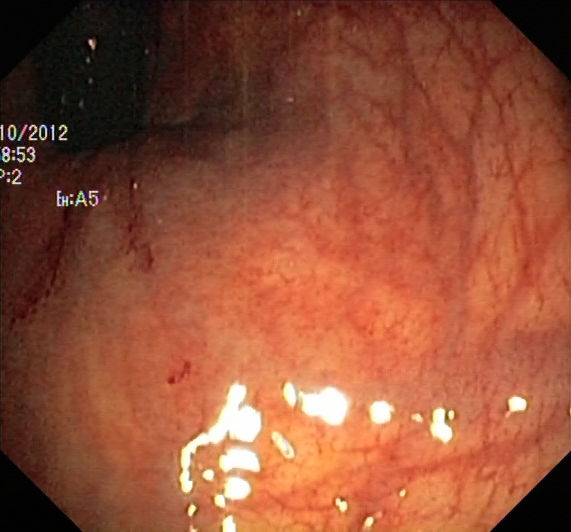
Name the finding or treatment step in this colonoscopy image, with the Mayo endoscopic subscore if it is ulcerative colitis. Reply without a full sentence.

ulcerative colitis, Mayo endoscopic subscore 1